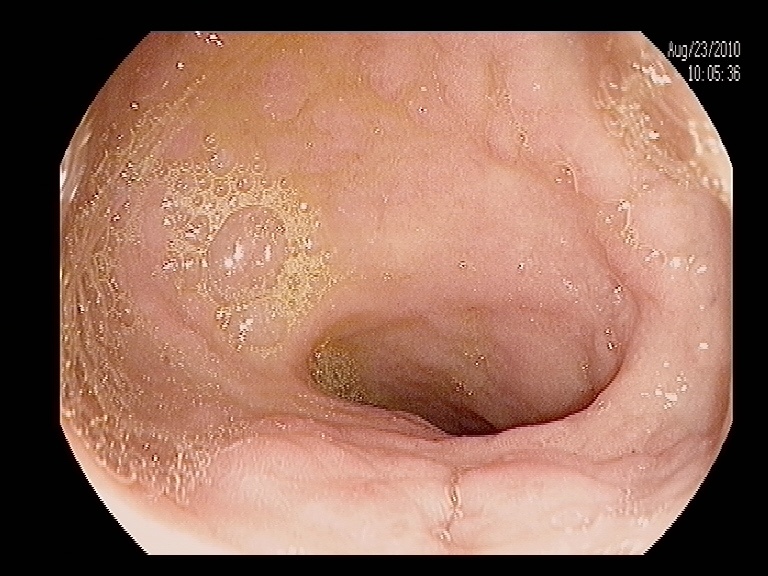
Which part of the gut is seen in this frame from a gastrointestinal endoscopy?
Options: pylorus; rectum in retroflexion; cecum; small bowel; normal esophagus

small bowel